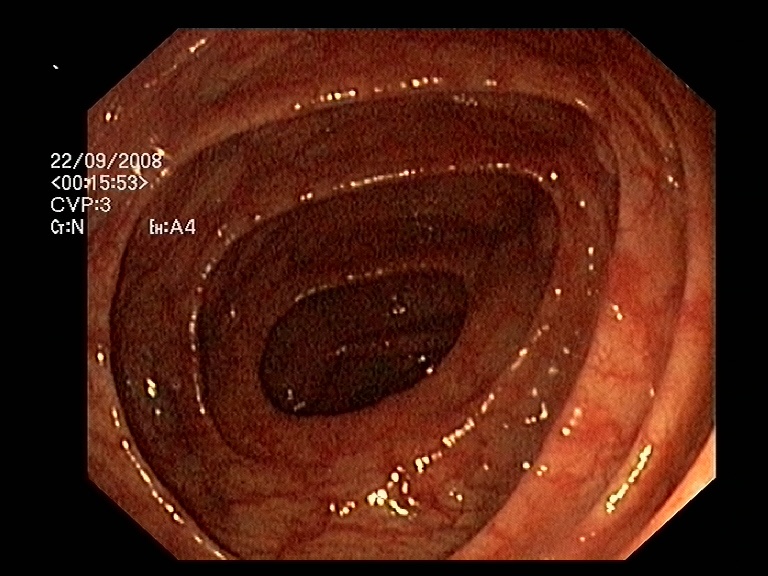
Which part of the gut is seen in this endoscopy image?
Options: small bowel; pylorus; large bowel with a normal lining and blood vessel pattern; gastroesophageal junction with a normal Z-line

large bowel with a normal lining and blood vessel pattern